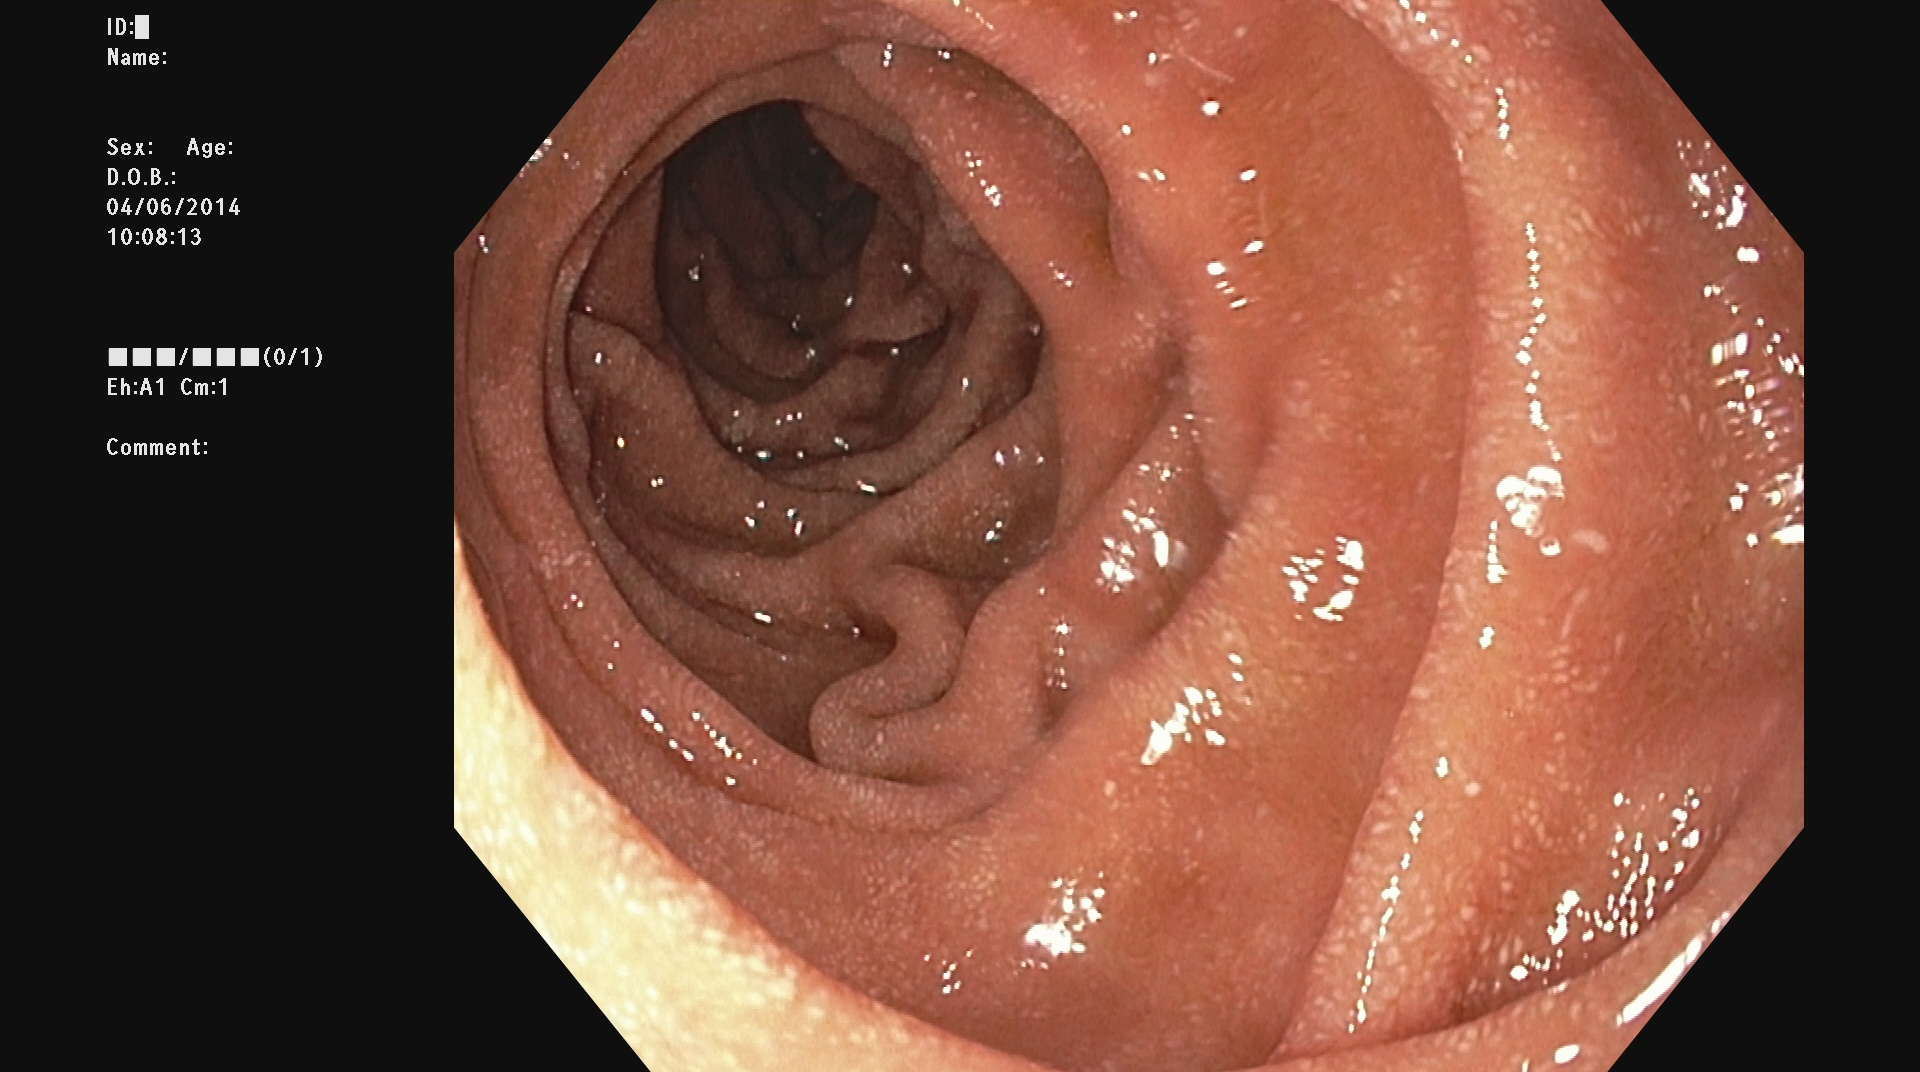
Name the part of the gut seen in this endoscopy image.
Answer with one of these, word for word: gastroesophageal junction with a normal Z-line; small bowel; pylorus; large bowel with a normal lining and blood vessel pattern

small bowel